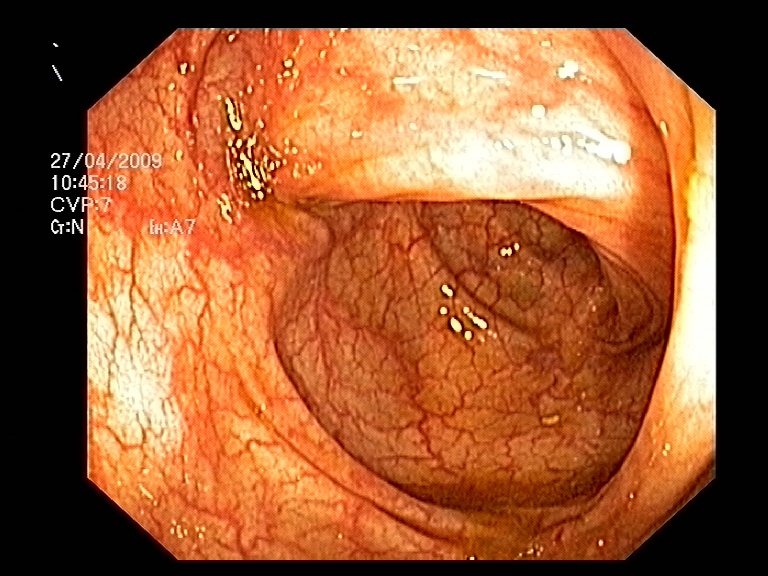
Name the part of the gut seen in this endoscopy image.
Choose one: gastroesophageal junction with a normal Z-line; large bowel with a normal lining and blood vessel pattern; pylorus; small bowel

large bowel with a normal lining and blood vessel pattern